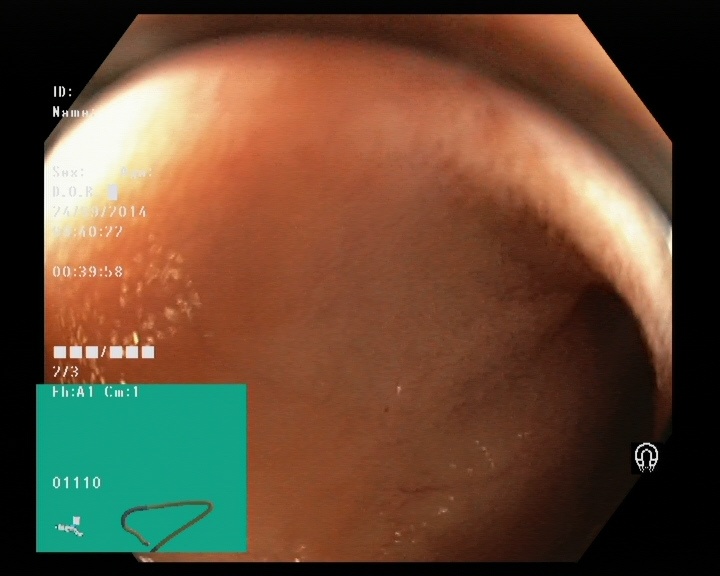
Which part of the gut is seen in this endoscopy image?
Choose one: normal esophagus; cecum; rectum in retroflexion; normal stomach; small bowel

small bowel